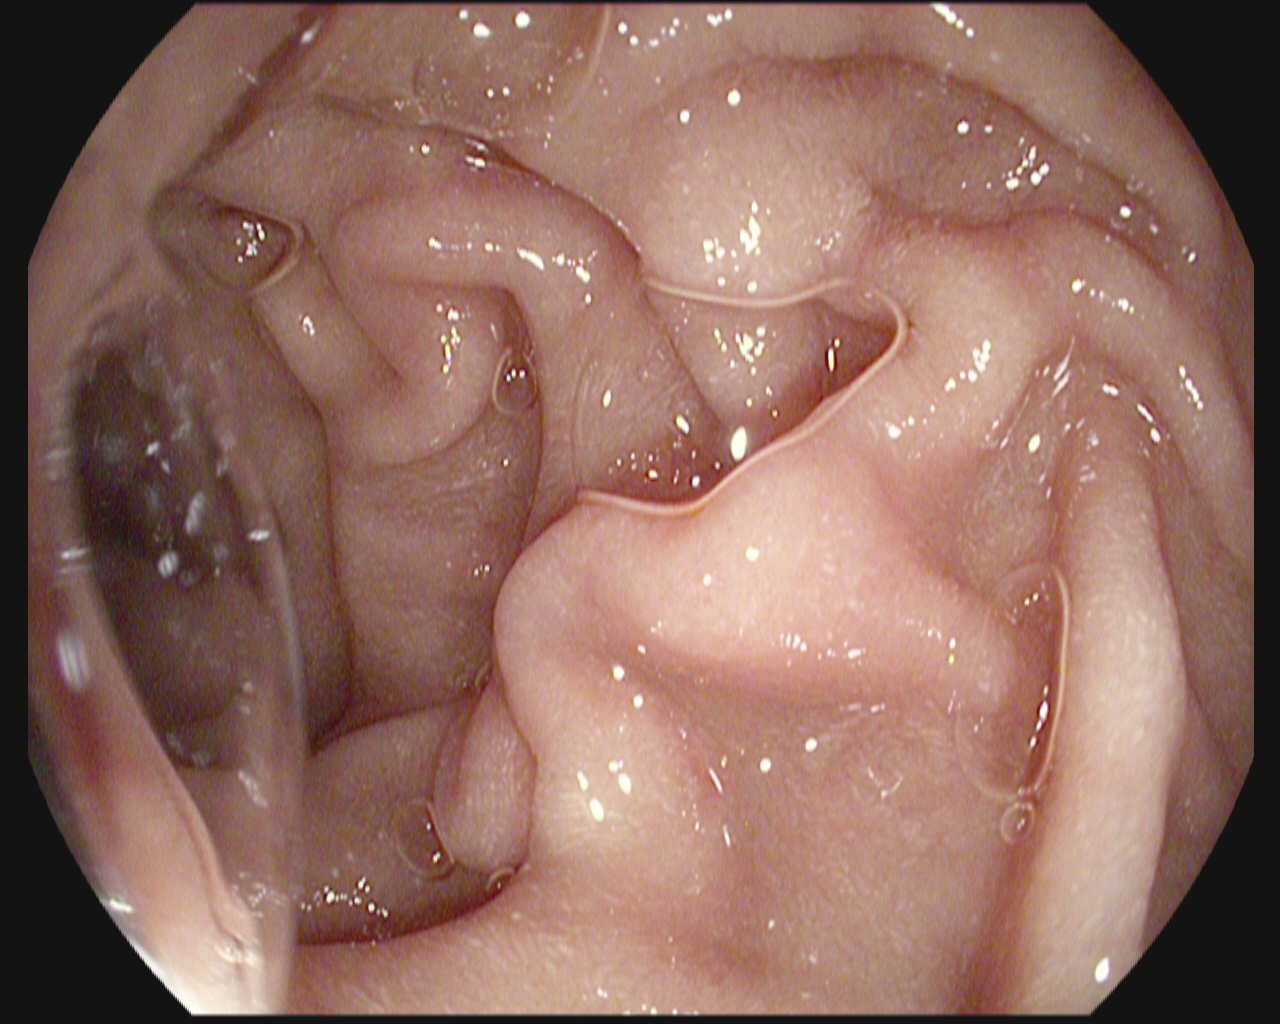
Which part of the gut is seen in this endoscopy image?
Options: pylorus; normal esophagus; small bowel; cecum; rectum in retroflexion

small bowel